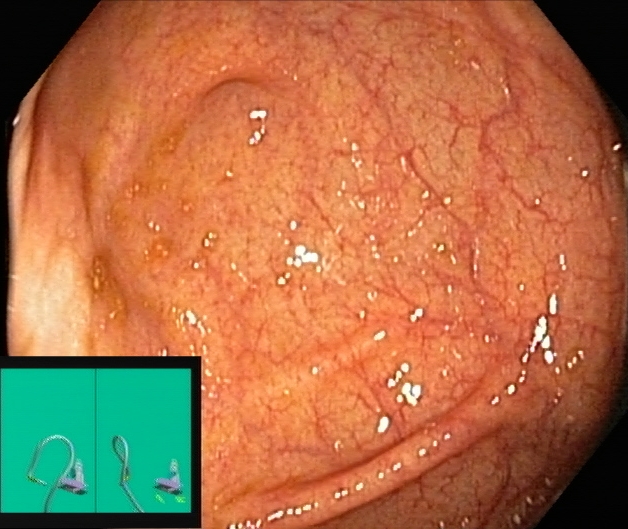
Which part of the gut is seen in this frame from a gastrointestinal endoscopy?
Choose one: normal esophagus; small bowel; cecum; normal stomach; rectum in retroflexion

cecum